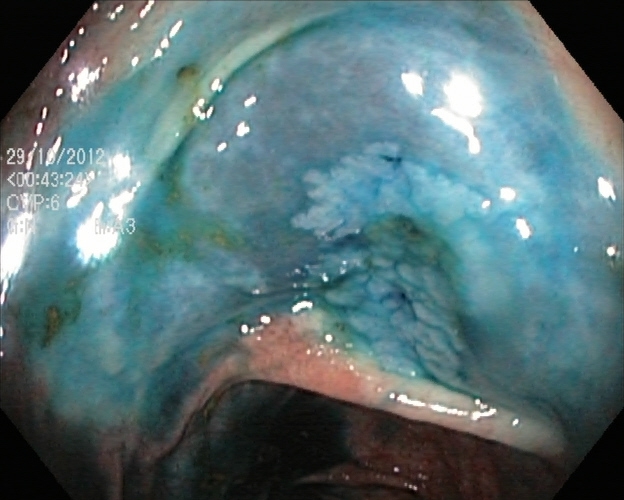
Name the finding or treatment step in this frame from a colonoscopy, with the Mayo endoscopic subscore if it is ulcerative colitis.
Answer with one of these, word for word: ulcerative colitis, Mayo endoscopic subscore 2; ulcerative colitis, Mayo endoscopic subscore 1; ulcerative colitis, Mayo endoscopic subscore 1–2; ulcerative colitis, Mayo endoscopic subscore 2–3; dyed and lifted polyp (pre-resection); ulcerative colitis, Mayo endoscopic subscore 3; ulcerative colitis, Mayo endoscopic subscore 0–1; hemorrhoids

dyed and lifted polyp (pre-resection)